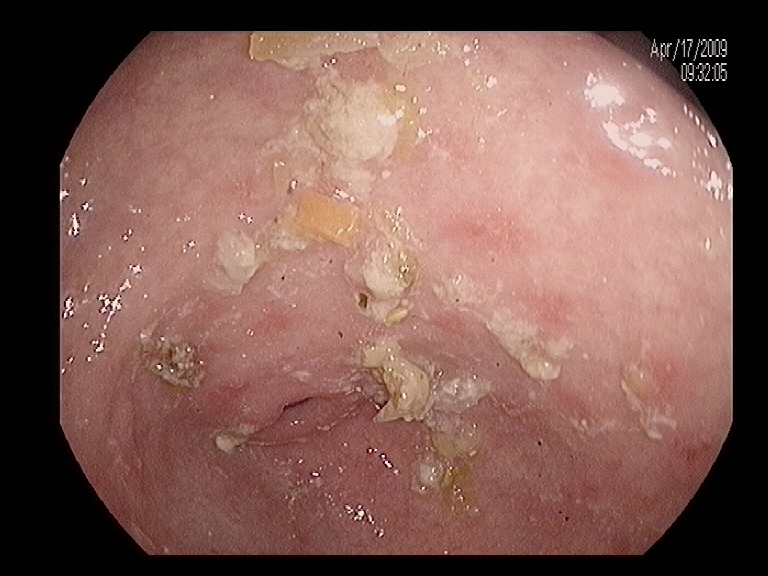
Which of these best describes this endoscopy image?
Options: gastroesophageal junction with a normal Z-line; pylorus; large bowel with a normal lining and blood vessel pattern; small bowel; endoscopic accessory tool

pylorus